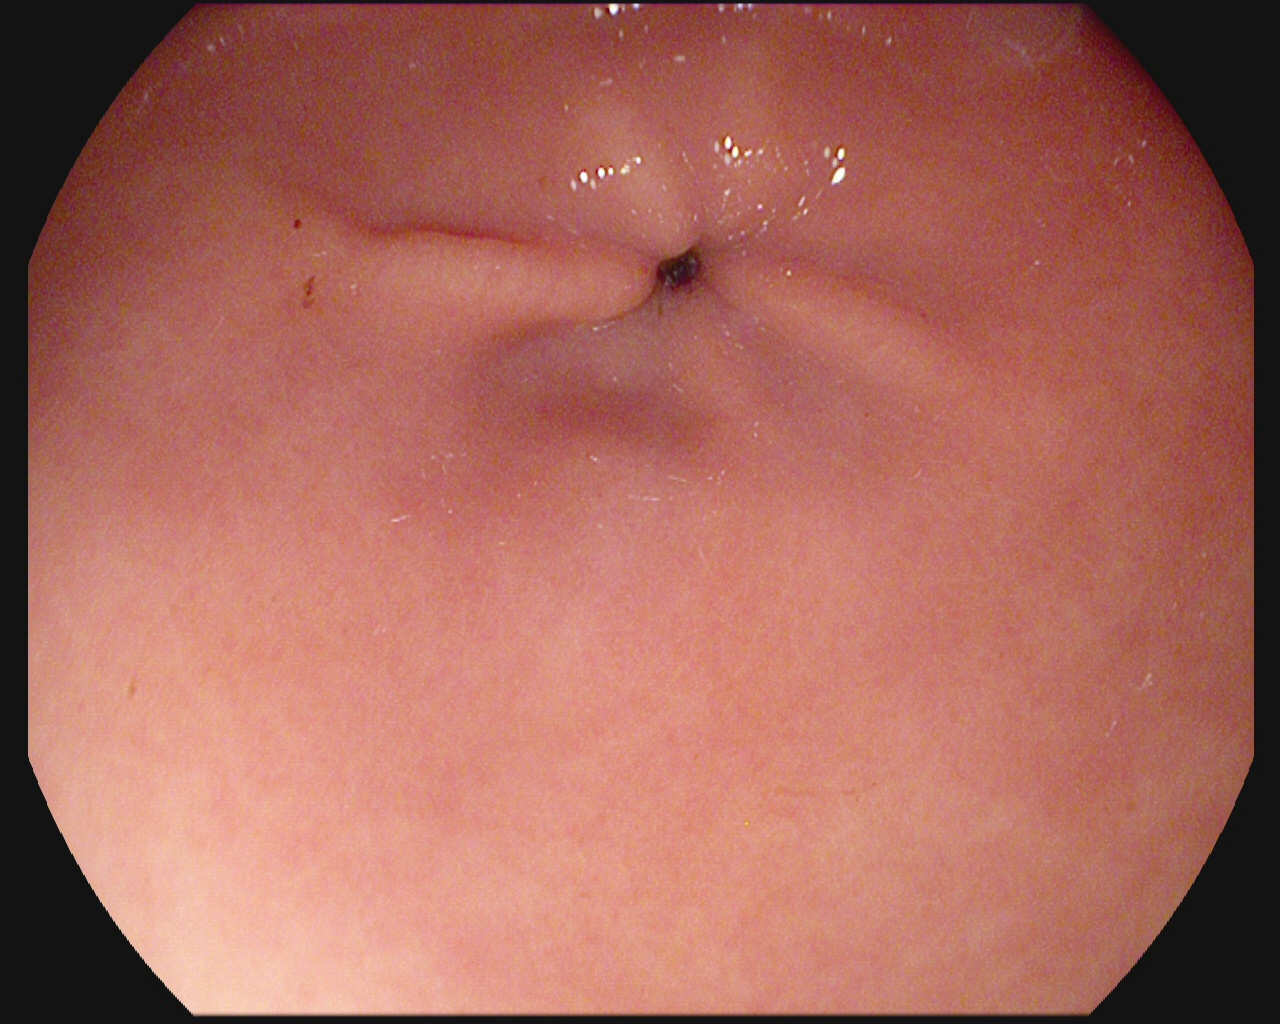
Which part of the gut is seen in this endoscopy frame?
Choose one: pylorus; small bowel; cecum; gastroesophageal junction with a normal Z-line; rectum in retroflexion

pylorus